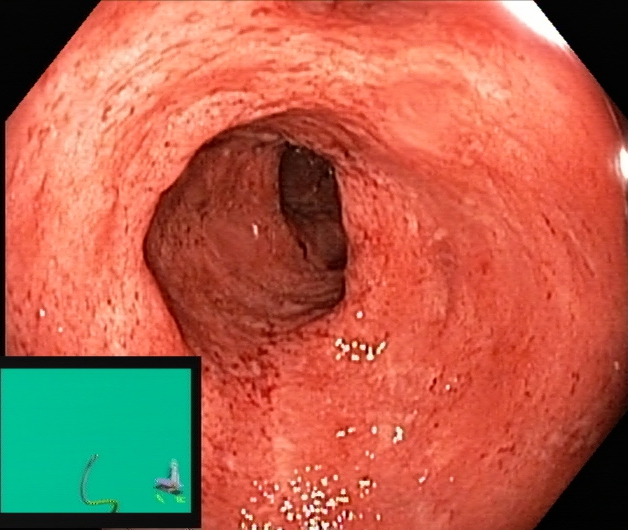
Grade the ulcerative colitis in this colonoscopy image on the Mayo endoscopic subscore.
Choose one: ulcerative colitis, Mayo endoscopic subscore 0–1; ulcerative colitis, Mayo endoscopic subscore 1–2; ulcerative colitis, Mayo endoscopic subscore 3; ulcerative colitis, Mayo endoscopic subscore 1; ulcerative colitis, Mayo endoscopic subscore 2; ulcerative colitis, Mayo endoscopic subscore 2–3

ulcerative colitis, Mayo endoscopic subscore 2